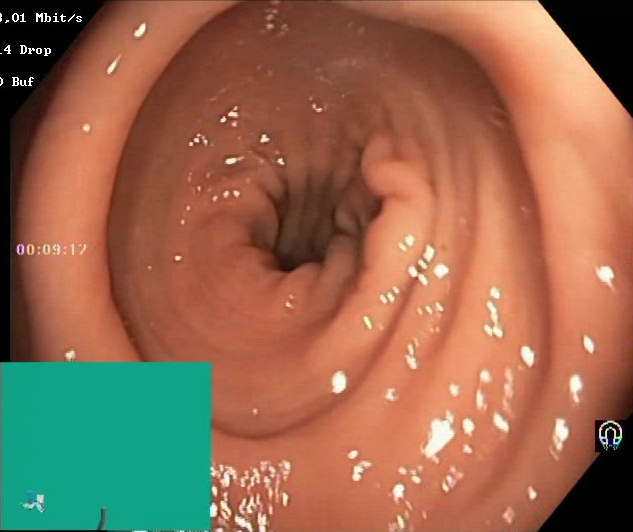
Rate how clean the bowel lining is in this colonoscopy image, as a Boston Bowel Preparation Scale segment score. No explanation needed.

Boston Bowel Preparation Scale score 2–3 (adequate preparation)